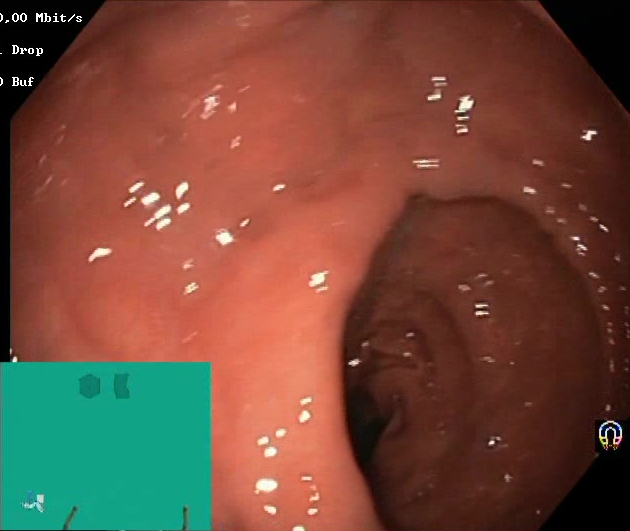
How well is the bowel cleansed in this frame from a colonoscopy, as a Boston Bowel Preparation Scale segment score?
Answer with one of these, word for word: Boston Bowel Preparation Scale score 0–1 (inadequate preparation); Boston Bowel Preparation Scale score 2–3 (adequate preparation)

Boston Bowel Preparation Scale score 2–3 (adequate preparation)